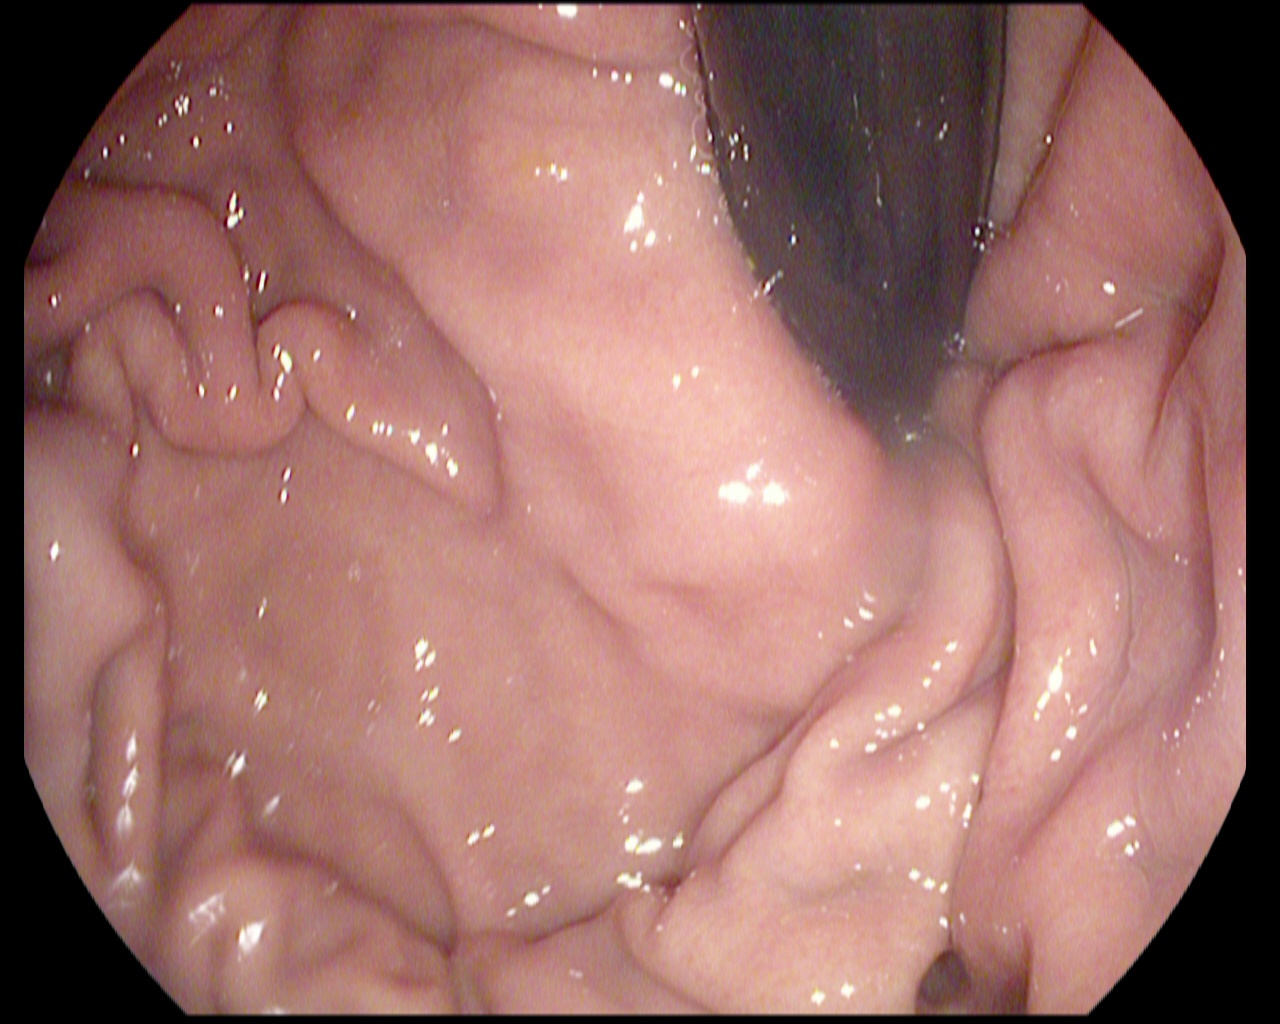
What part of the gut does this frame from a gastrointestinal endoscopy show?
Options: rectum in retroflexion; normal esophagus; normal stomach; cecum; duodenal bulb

normal stomach